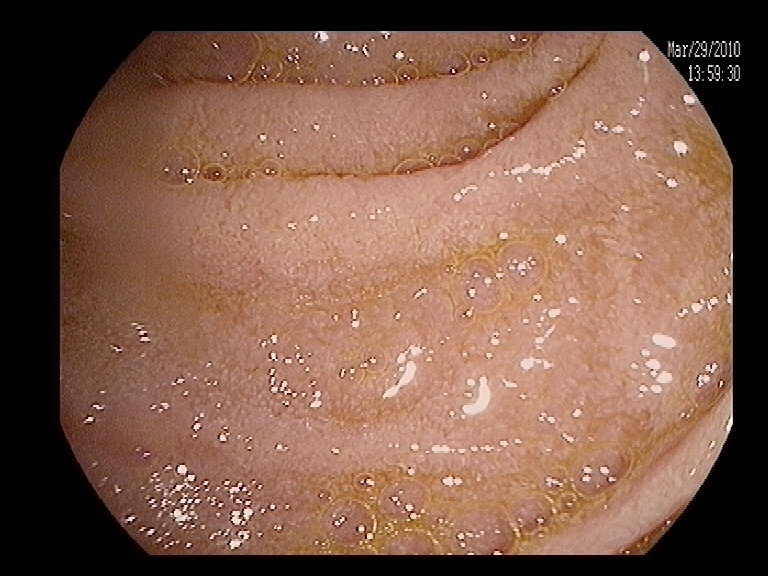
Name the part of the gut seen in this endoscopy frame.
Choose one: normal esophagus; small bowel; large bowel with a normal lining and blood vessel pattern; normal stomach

small bowel